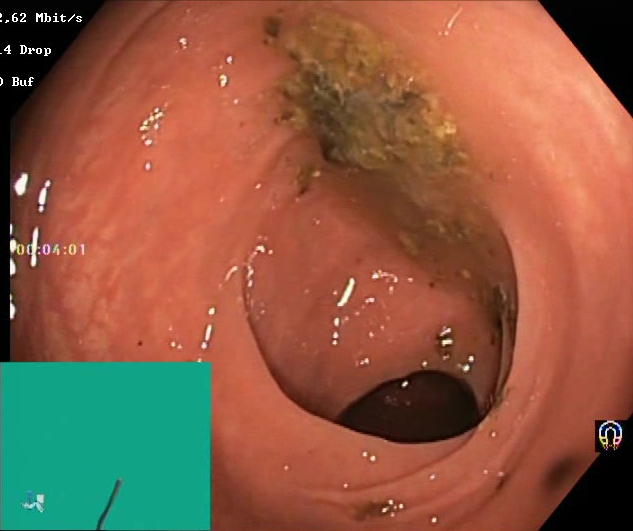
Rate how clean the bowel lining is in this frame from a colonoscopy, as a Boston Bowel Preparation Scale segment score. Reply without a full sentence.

Boston Bowel Preparation Scale score 0–1 (inadequate preparation)